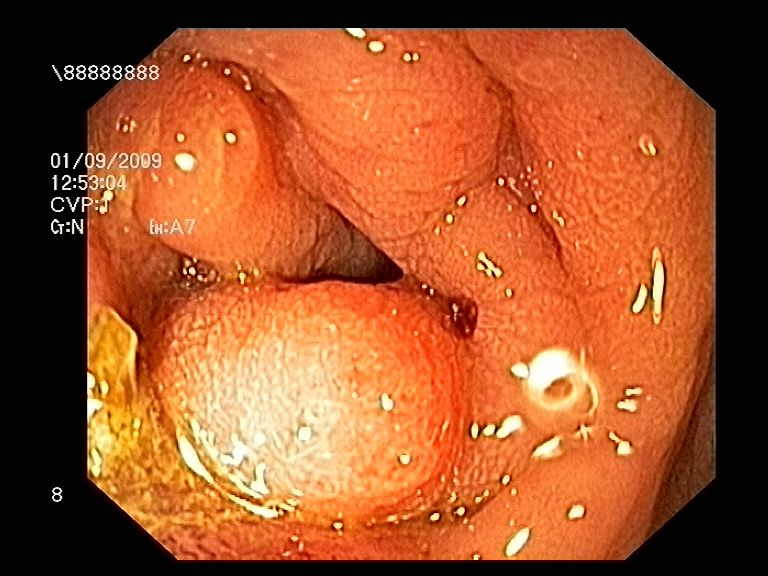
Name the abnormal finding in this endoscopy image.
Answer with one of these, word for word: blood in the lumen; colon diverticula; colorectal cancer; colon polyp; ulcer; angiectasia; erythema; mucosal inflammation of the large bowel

colon polyp